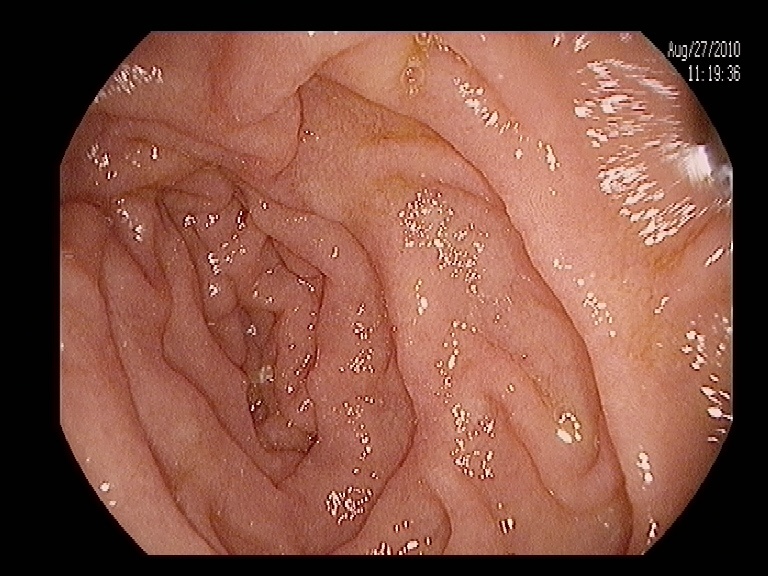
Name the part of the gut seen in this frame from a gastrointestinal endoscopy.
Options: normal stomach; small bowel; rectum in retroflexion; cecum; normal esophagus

small bowel